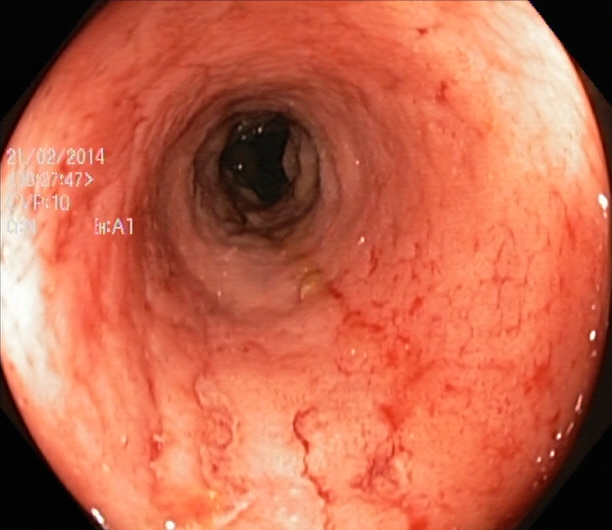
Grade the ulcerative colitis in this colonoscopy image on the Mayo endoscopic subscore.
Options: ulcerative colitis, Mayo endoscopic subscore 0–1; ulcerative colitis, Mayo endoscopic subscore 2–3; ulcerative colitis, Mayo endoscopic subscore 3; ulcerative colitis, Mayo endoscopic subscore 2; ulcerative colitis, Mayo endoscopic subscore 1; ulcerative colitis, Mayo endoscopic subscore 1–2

ulcerative colitis, Mayo endoscopic subscore 2